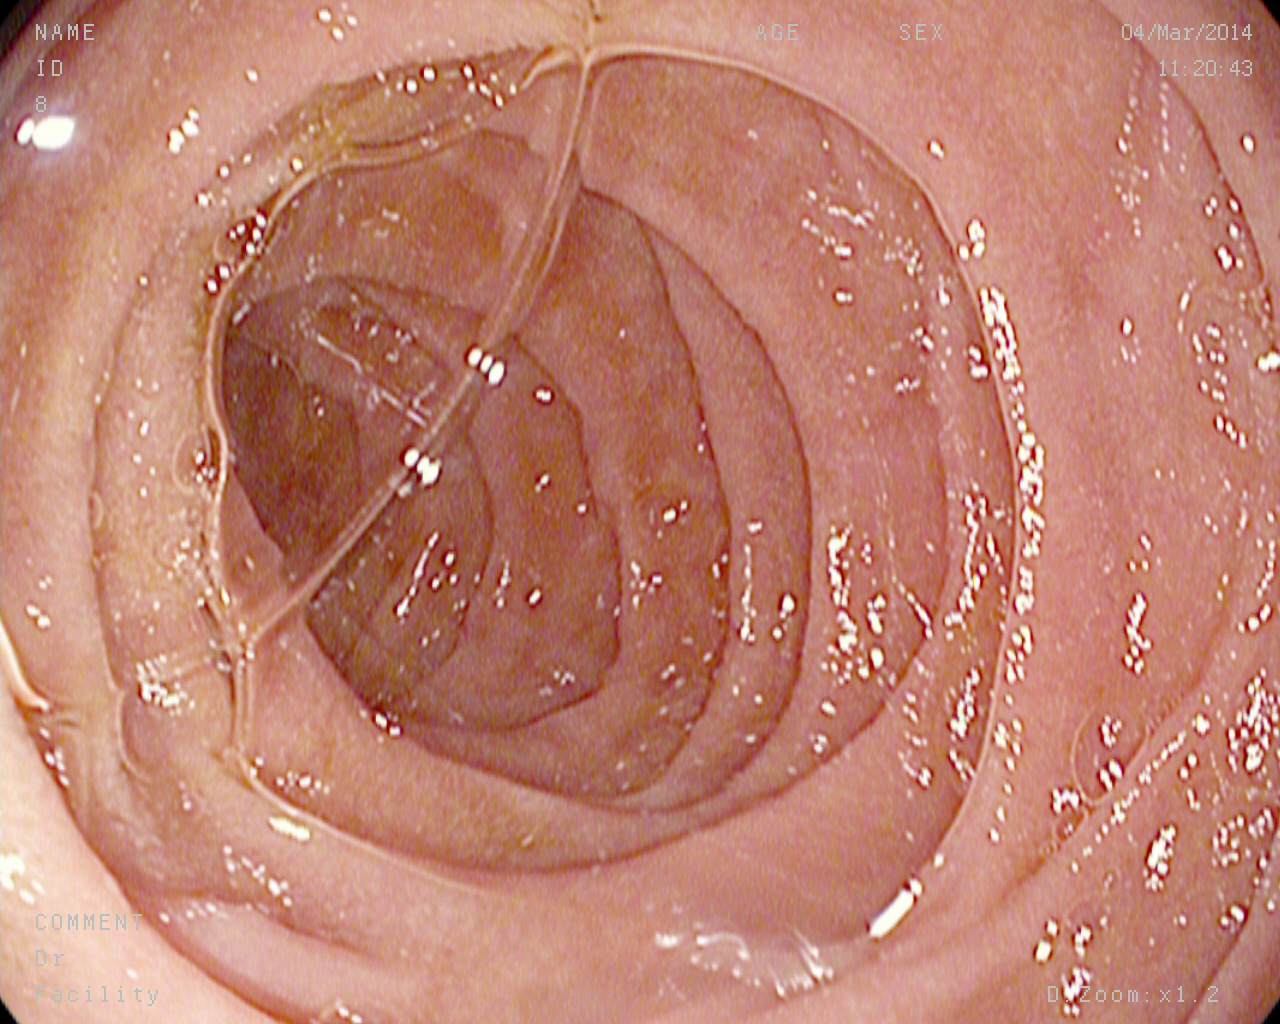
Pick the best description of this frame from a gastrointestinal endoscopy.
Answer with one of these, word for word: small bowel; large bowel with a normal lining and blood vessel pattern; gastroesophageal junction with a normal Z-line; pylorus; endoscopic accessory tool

small bowel